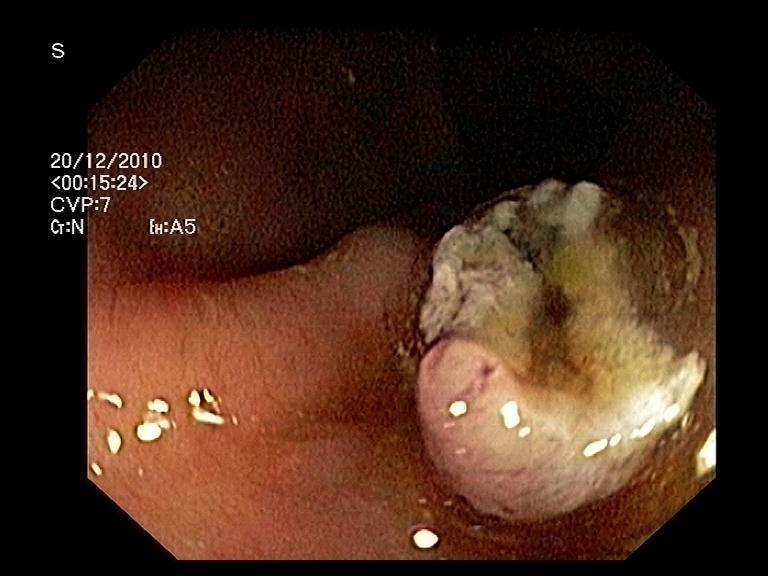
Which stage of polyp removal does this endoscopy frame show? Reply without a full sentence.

undyed resection margin (post-polypectomy)